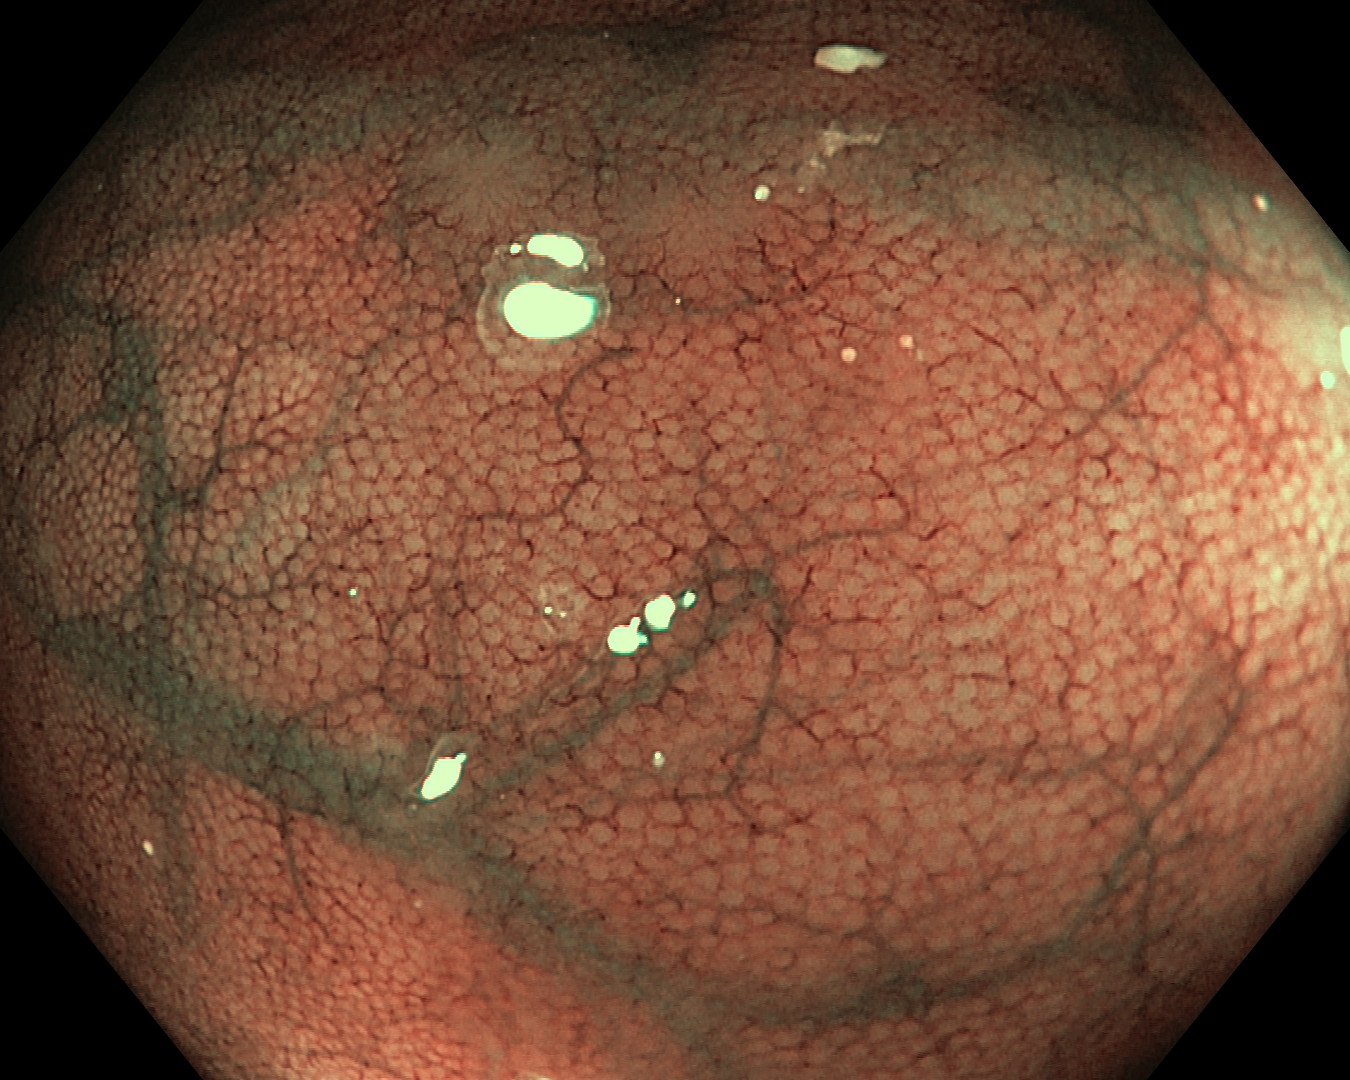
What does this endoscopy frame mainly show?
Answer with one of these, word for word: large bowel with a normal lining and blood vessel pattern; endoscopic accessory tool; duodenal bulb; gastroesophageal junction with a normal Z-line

large bowel with a normal lining and blood vessel pattern